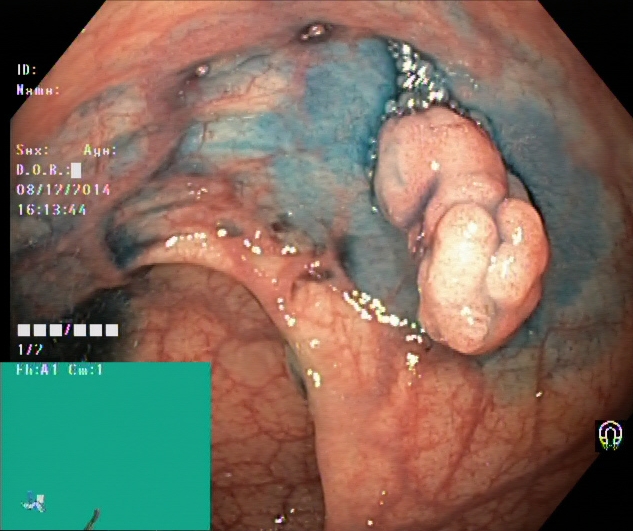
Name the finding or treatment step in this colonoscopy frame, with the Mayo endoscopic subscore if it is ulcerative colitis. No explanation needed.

dyed and lifted polyp (pre-resection)